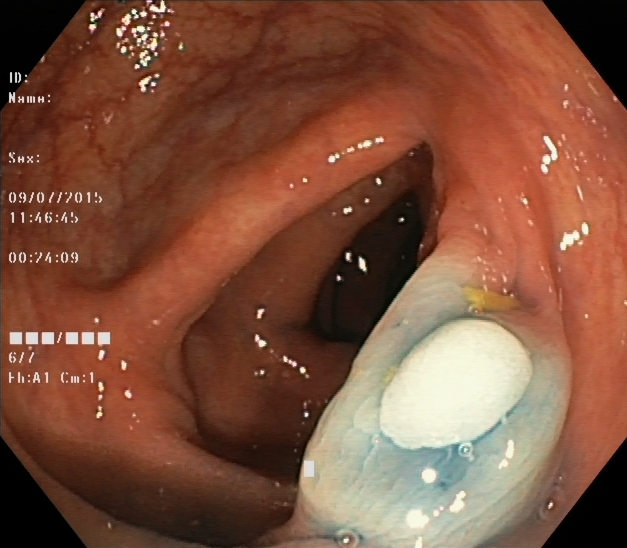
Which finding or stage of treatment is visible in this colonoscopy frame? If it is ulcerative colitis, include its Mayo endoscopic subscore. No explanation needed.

dyed and lifted polyp (pre-resection)